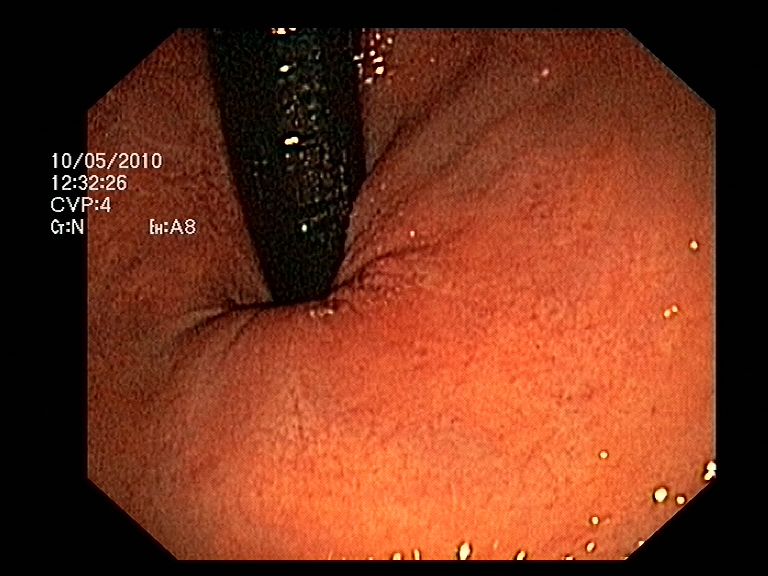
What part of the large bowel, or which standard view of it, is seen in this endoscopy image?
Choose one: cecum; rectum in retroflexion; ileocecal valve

rectum in retroflexion